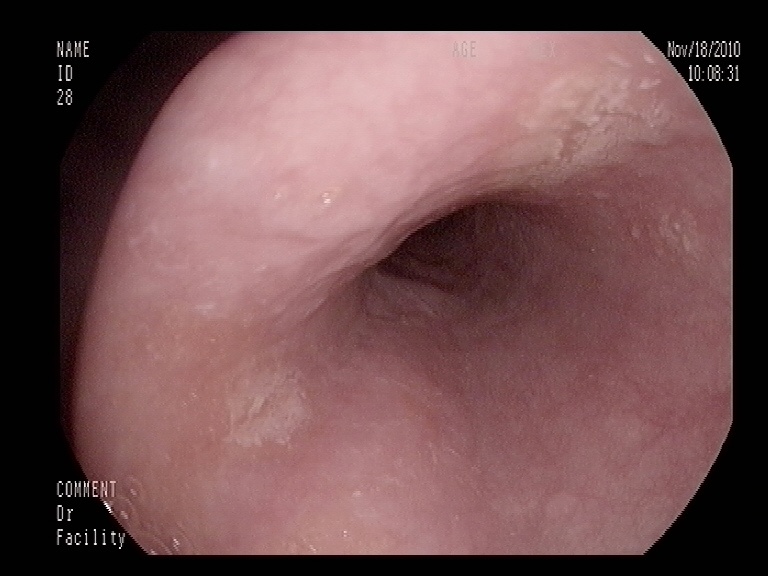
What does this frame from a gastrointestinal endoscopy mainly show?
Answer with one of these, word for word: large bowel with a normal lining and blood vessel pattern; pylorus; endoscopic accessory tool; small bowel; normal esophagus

normal esophagus